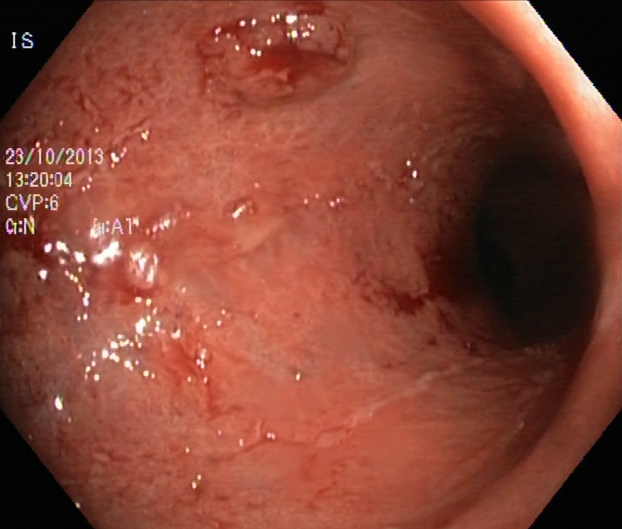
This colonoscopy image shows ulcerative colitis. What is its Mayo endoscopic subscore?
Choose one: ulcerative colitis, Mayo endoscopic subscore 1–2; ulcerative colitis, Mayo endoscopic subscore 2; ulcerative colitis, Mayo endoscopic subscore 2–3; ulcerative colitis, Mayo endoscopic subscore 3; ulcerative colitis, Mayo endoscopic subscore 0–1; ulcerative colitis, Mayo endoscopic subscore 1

ulcerative colitis, Mayo endoscopic subscore 2